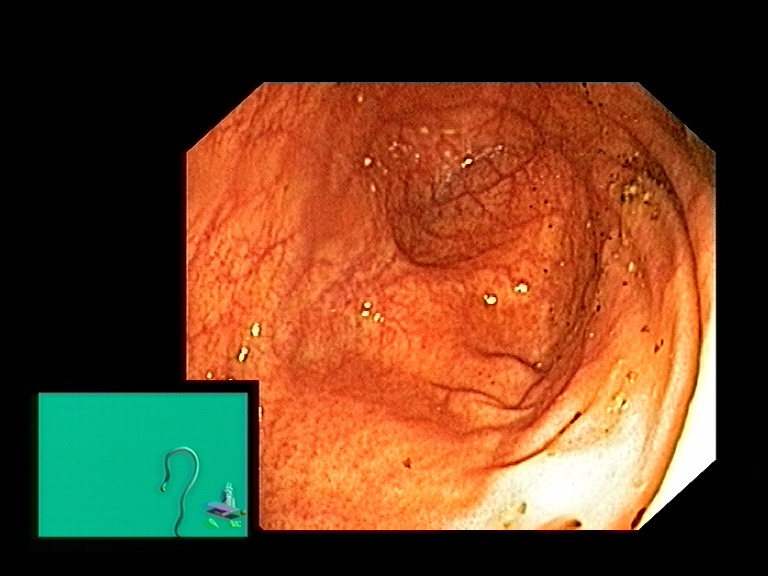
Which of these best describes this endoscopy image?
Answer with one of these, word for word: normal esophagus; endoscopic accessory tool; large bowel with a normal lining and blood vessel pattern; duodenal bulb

large bowel with a normal lining and blood vessel pattern